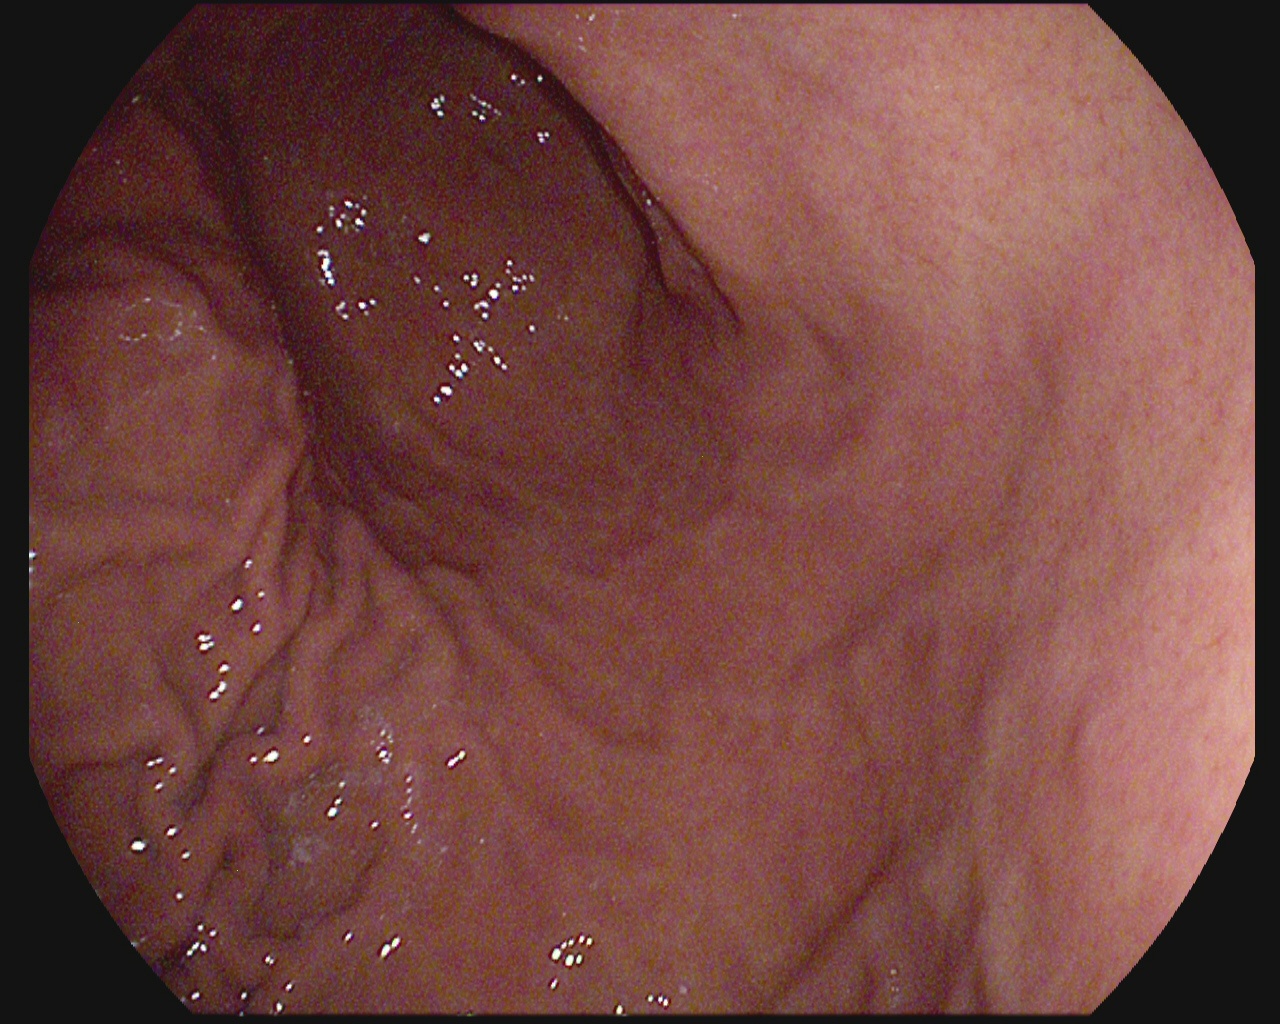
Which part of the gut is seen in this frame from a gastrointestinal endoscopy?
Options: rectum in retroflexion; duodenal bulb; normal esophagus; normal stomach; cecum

normal stomach